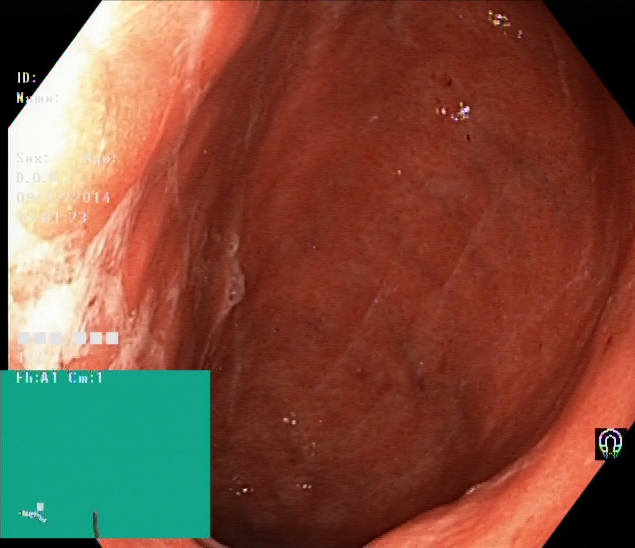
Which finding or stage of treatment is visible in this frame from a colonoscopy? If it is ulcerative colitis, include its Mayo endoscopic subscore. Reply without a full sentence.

ulcerative colitis, Mayo endoscopic subscore 2